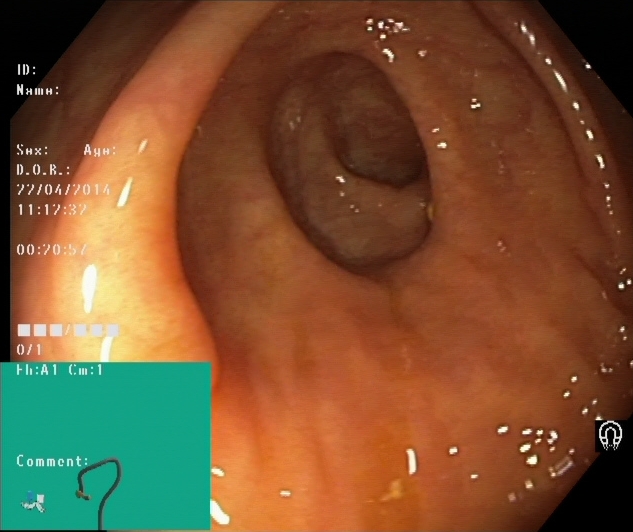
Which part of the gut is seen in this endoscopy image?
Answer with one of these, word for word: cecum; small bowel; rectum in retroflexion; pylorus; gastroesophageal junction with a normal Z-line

cecum